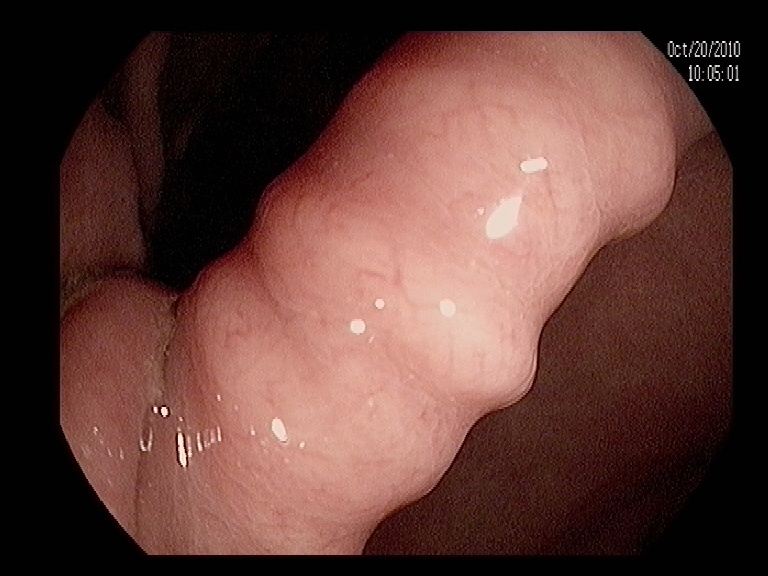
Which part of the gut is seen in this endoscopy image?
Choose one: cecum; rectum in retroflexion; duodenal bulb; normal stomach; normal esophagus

normal stomach